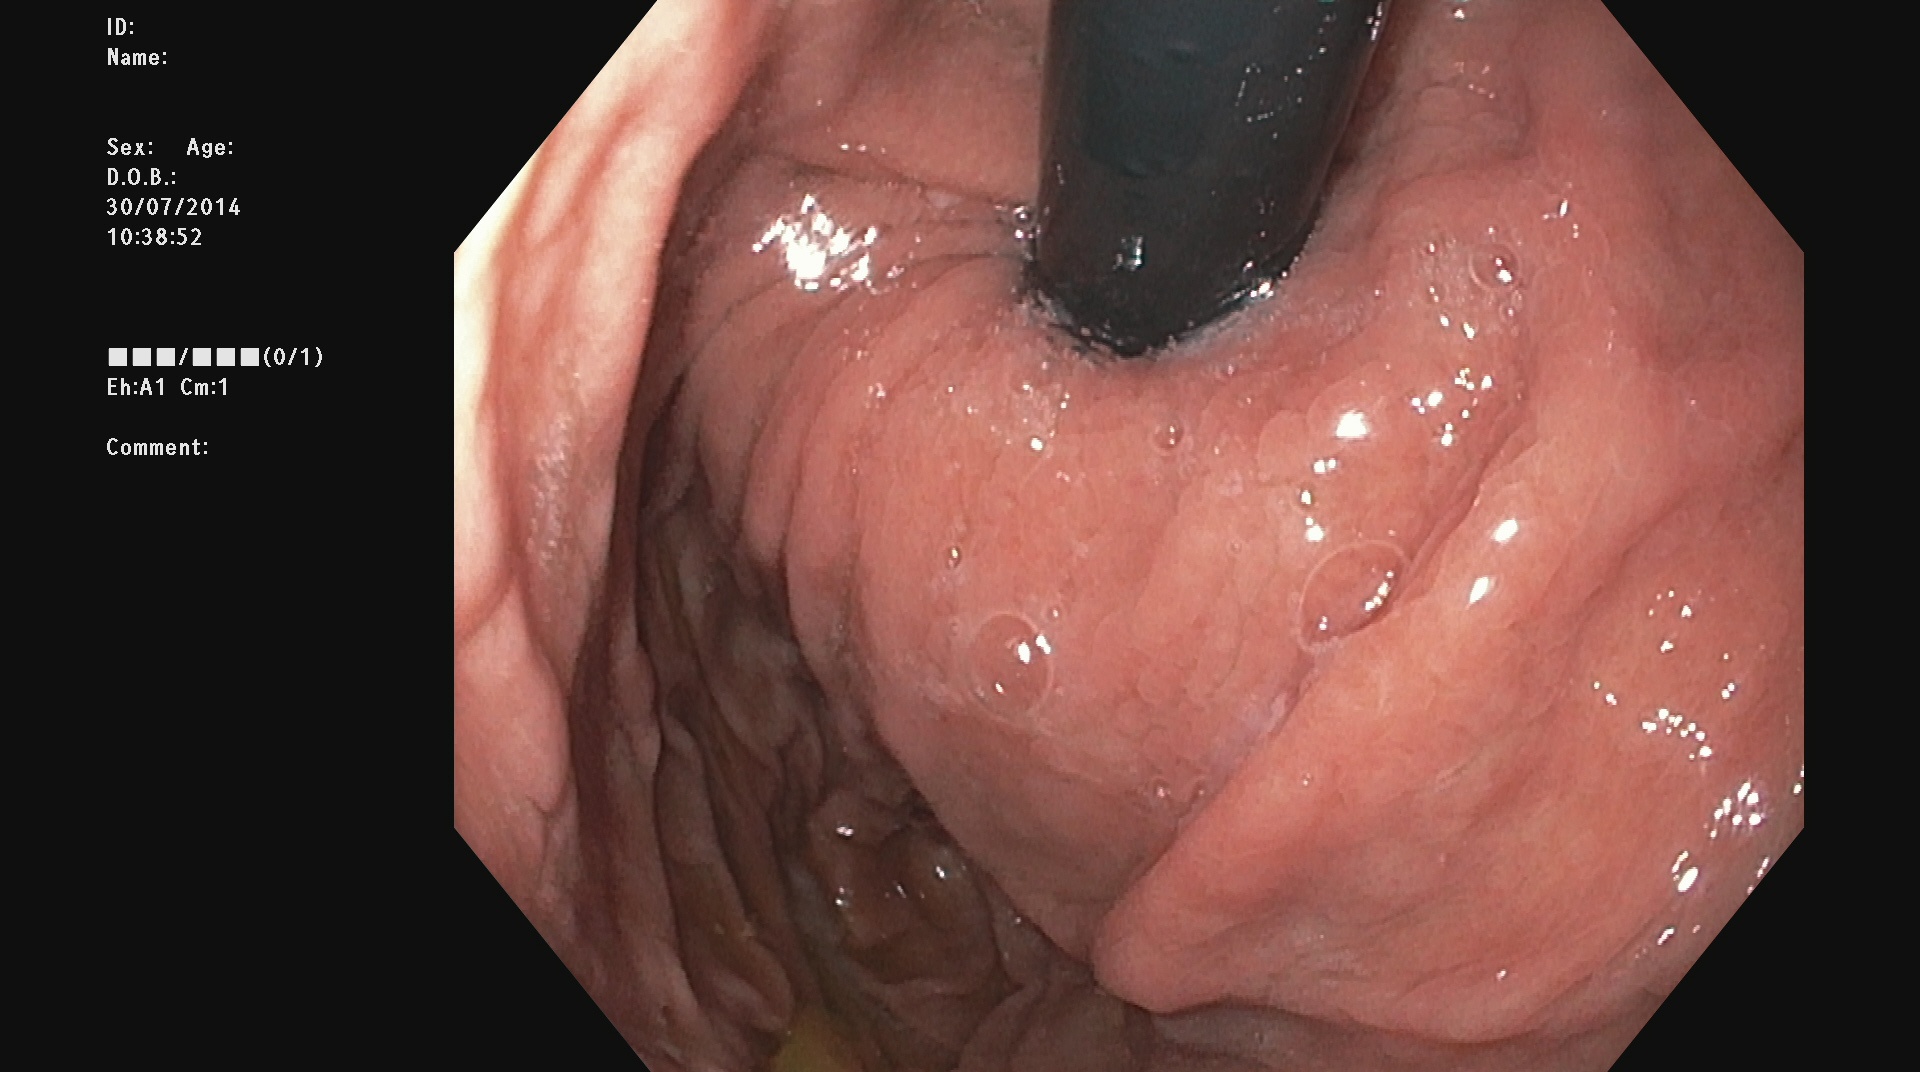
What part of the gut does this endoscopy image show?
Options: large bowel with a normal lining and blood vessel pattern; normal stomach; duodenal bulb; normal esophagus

normal stomach